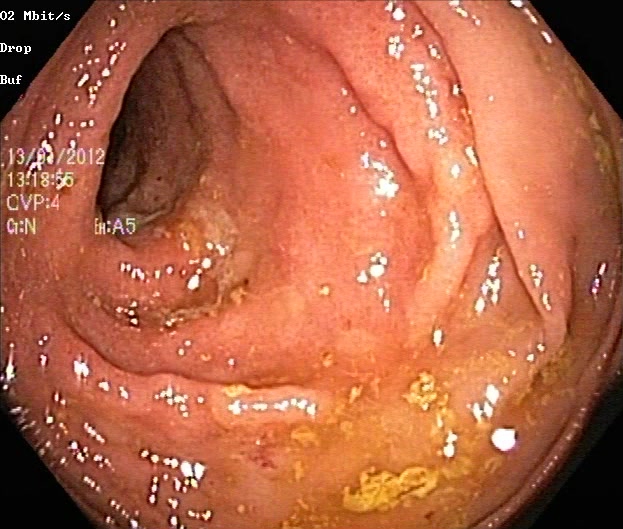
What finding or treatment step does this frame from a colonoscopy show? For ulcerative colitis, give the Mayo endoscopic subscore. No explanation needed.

ulcerative colitis, Mayo endoscopic subscore 2